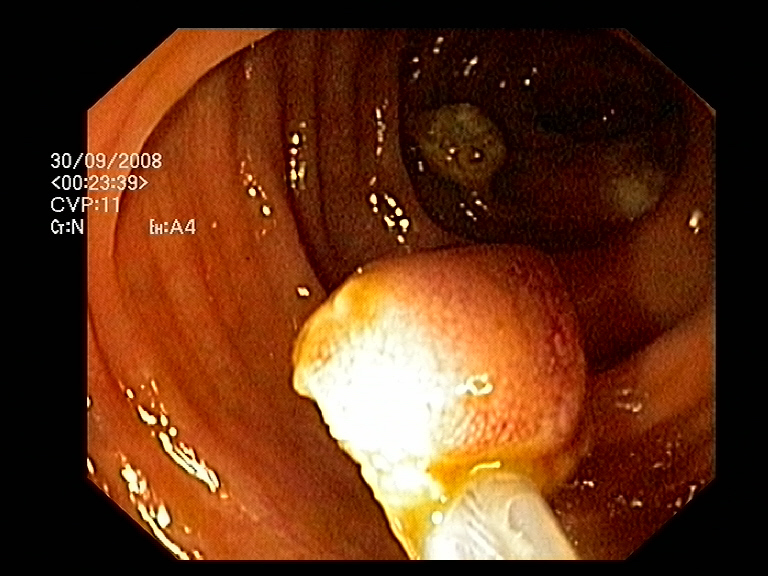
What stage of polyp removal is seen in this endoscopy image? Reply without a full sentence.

resected polyp